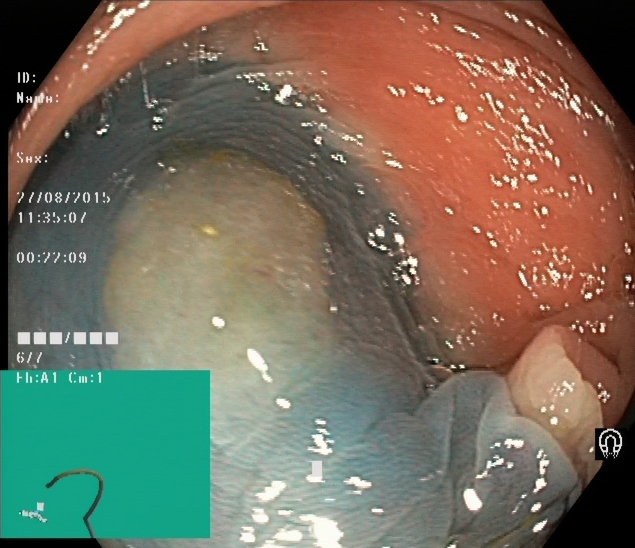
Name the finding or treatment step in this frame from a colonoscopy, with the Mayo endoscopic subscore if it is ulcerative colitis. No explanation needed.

dyed and lifted polyp (pre-resection)